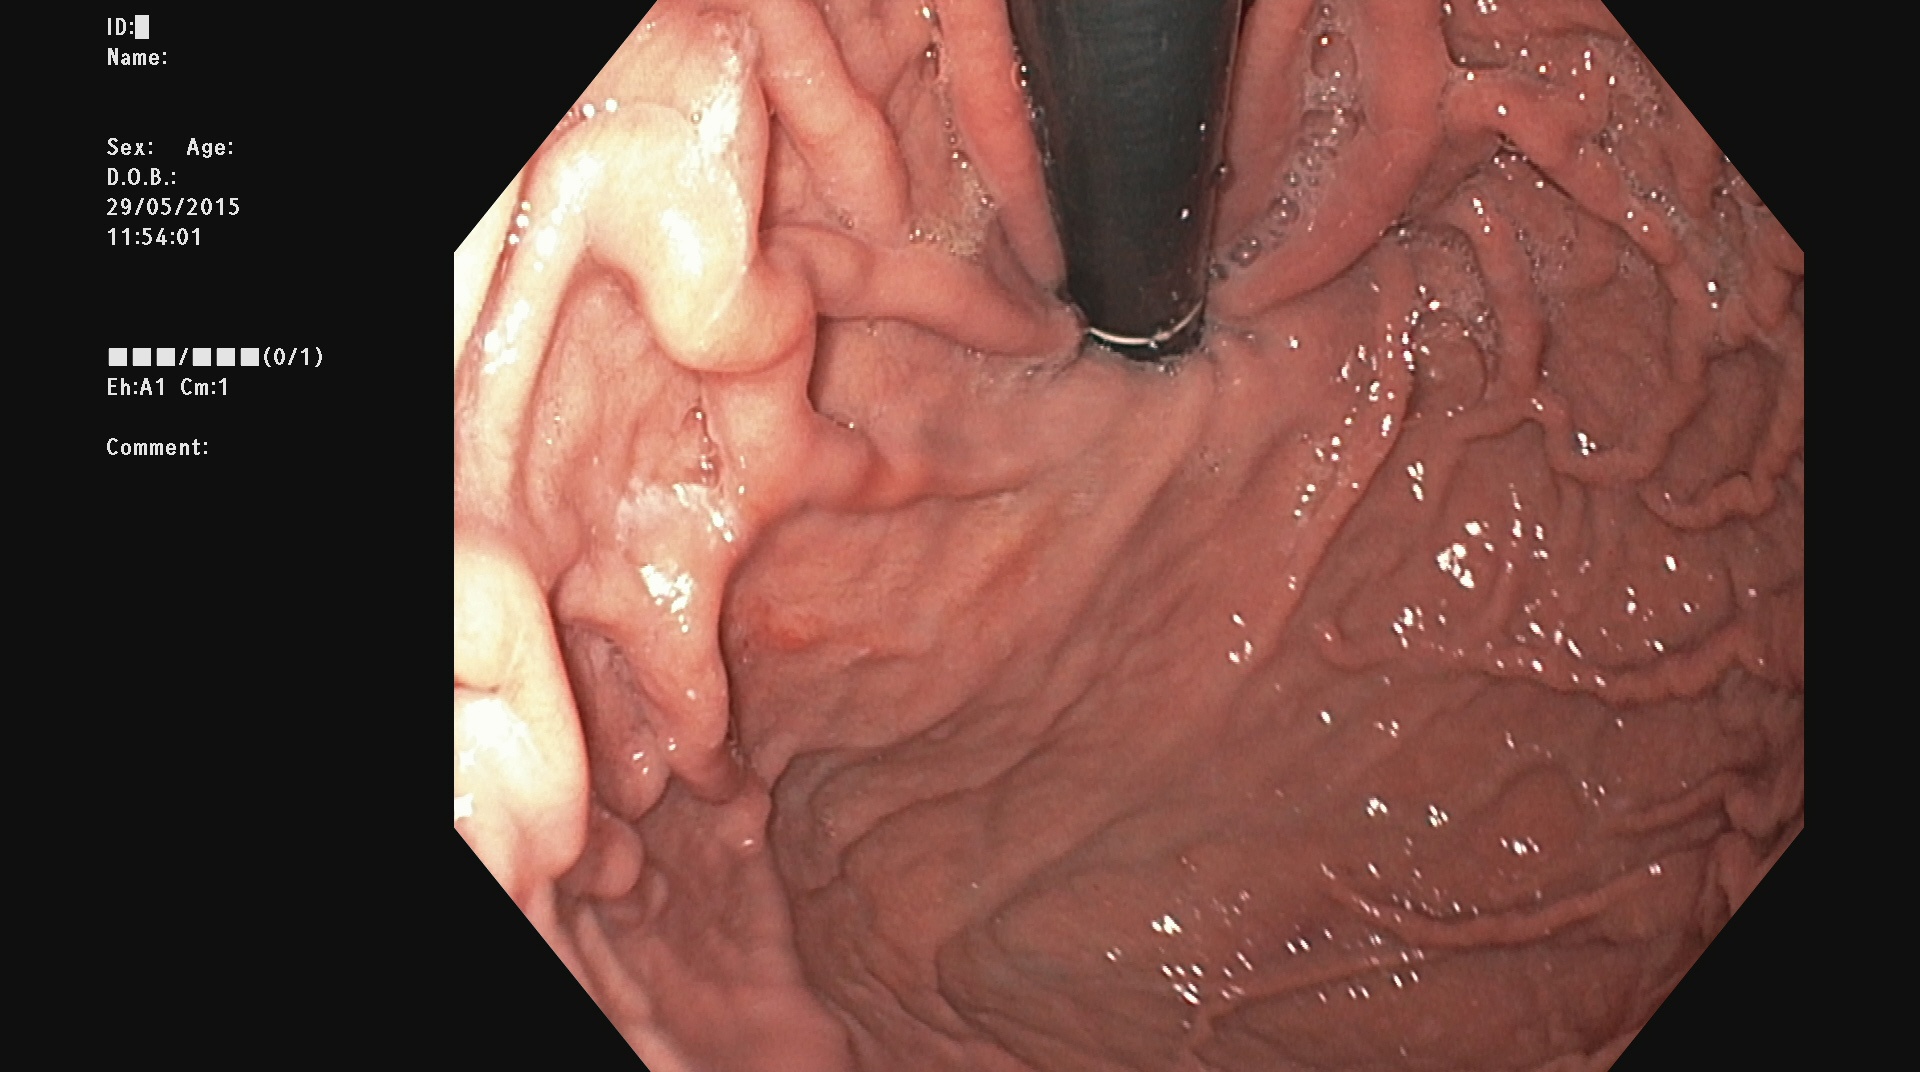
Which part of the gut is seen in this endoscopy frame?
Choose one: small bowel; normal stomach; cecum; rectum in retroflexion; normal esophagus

normal stomach